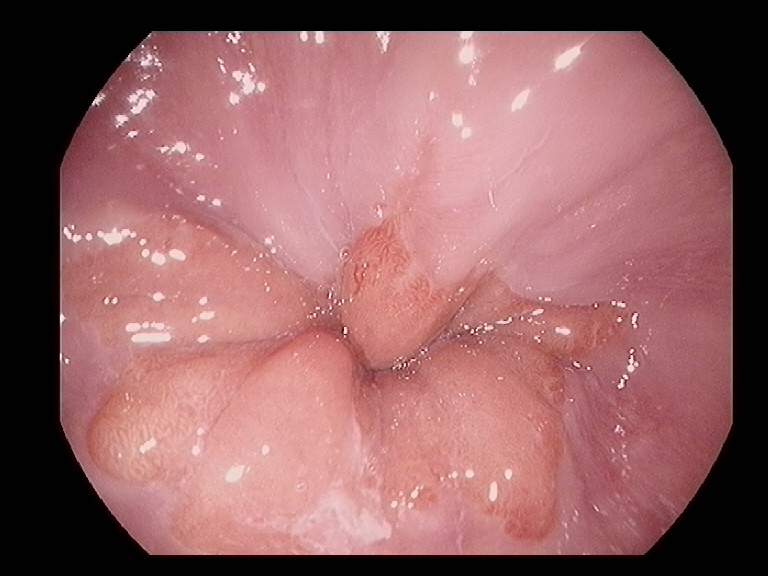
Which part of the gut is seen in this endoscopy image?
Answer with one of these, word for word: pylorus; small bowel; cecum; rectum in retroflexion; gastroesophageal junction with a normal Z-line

gastroesophageal junction with a normal Z-line